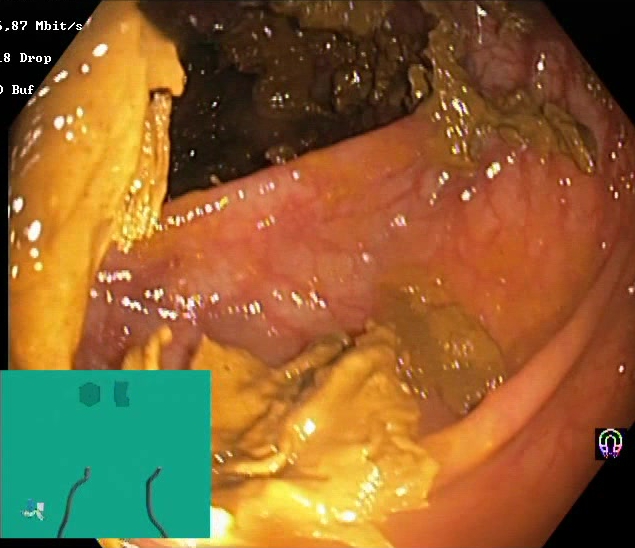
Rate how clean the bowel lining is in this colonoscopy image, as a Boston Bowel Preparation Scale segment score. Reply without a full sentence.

Boston Bowel Preparation Scale score 0–1 (inadequate preparation)